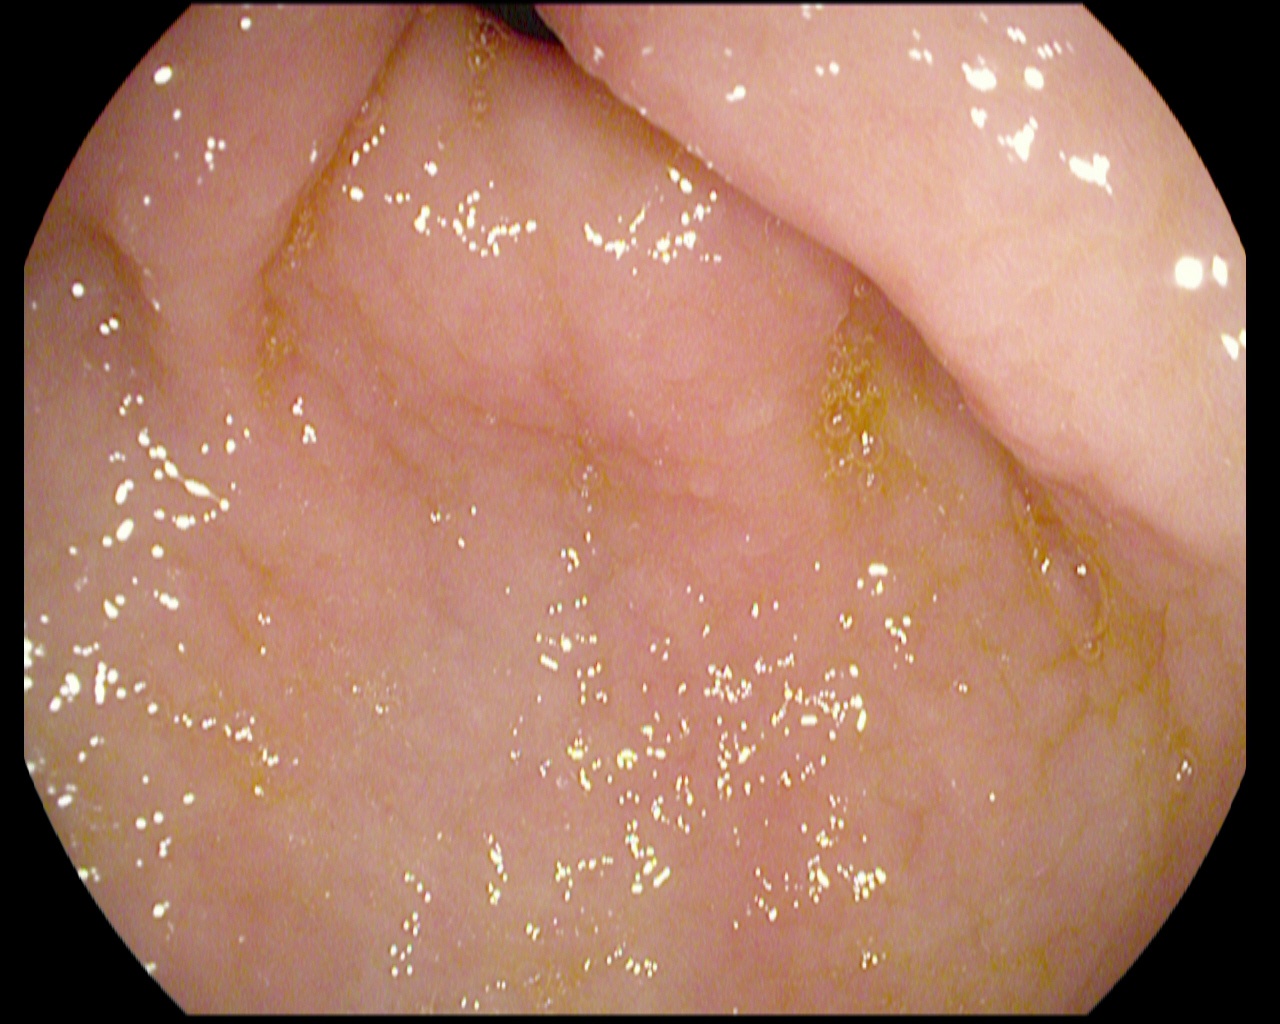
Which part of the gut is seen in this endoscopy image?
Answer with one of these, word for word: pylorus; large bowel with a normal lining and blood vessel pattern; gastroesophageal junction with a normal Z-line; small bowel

pylorus